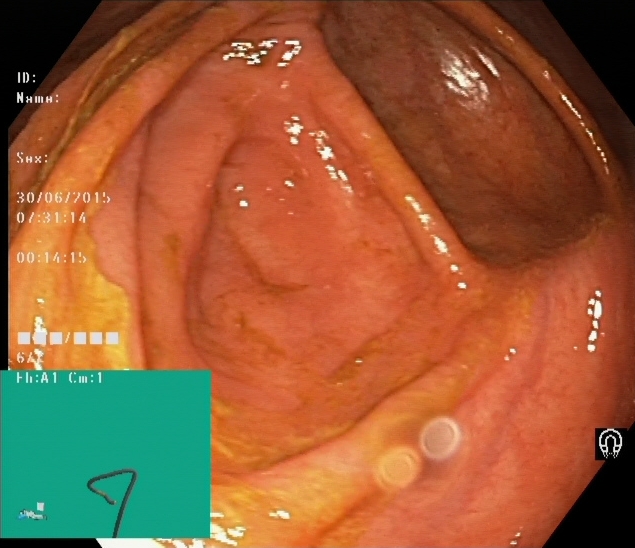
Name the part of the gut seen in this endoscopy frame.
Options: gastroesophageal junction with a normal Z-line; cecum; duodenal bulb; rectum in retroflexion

cecum